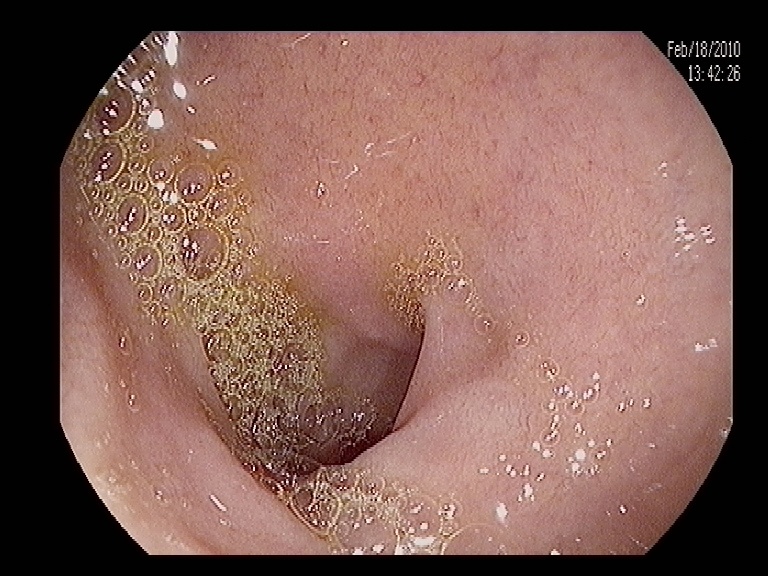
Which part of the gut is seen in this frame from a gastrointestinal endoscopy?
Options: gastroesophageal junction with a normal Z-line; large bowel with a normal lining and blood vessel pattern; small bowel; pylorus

small bowel